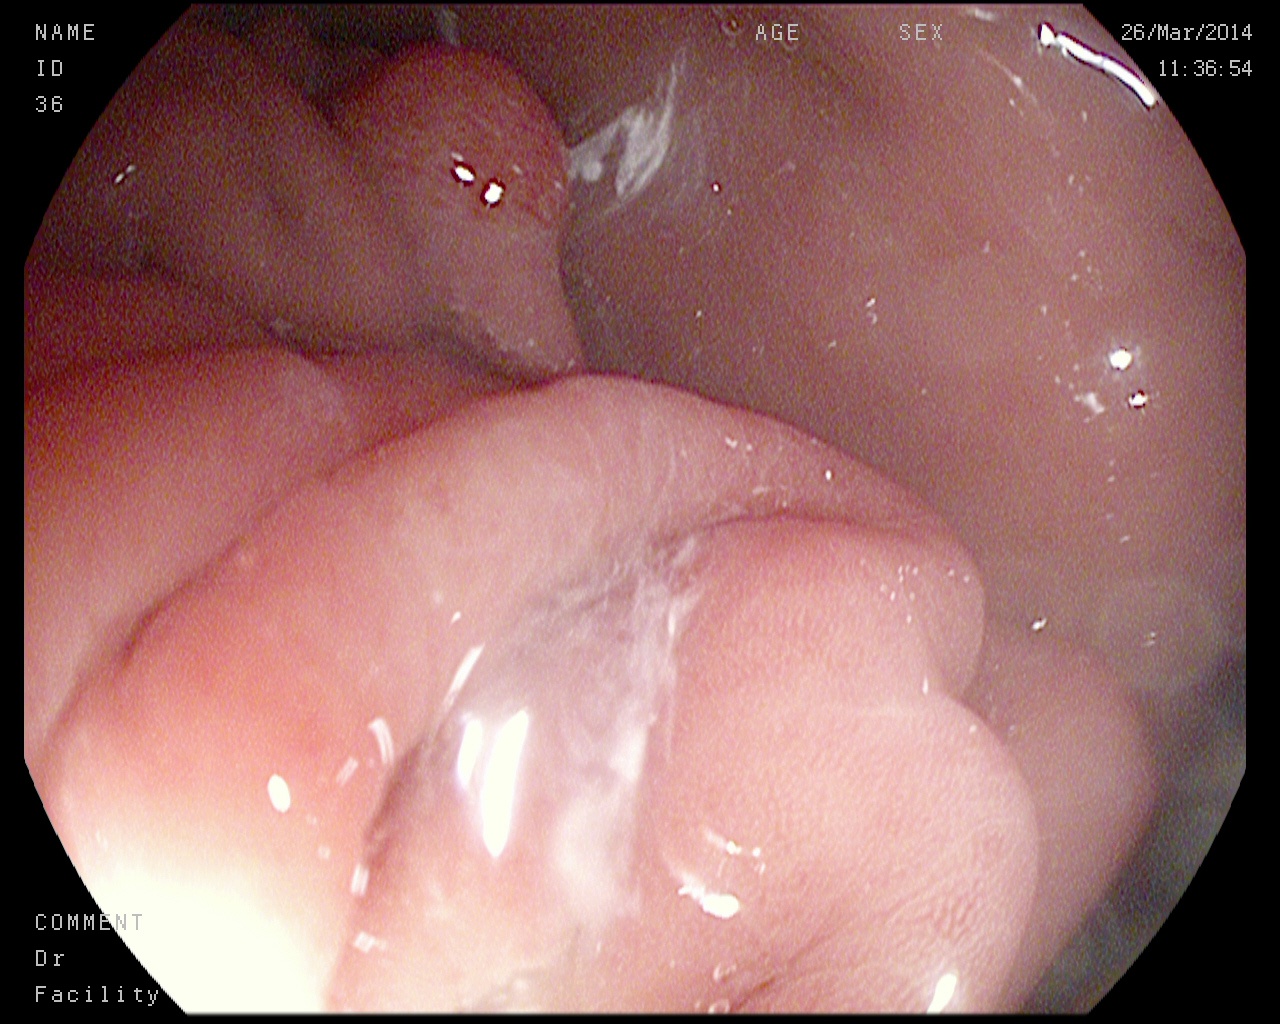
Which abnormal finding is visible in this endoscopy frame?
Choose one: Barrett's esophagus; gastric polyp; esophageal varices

gastric polyp